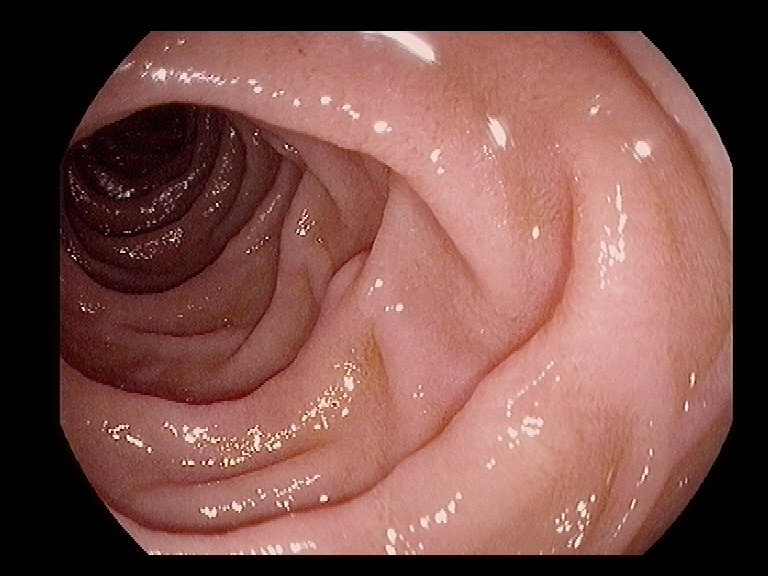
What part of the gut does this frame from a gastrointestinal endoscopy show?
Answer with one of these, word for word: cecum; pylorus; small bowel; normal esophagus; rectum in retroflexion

small bowel